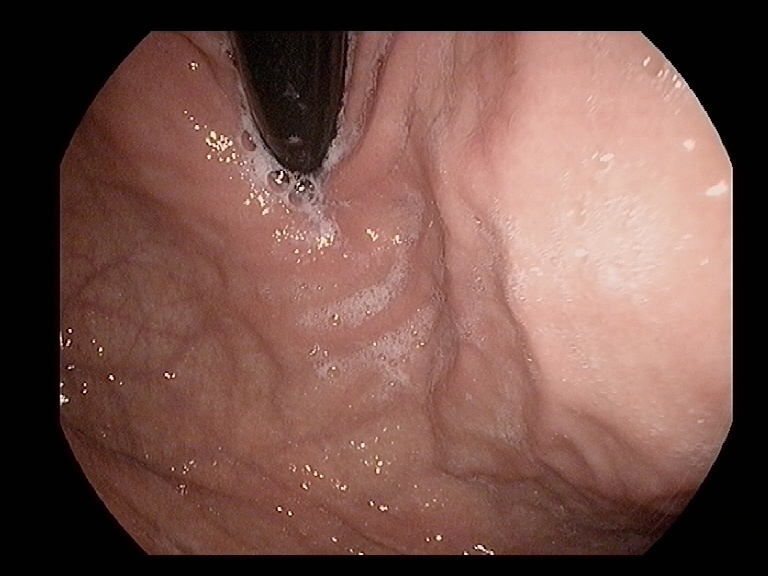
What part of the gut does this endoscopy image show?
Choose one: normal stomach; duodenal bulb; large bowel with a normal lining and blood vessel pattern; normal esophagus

normal stomach